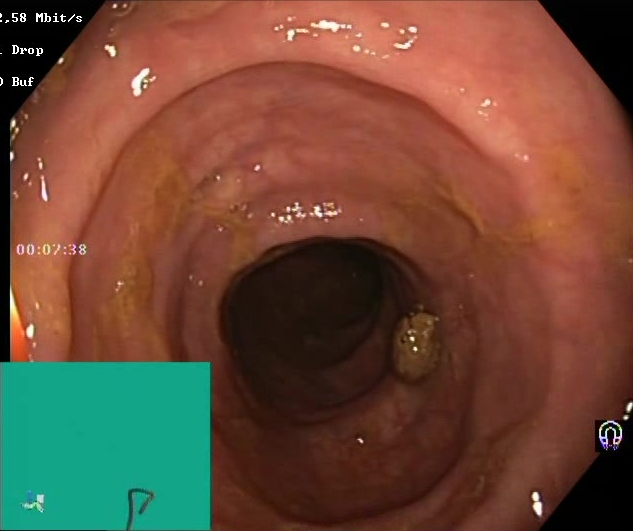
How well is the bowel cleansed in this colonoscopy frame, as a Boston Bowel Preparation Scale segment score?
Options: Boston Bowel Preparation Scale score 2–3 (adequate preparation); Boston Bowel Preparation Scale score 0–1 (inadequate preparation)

Boston Bowel Preparation Scale score 2–3 (adequate preparation)